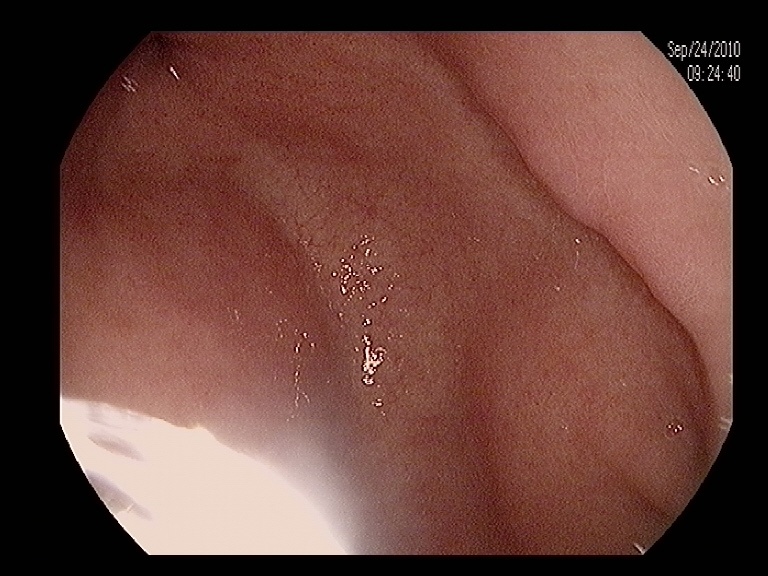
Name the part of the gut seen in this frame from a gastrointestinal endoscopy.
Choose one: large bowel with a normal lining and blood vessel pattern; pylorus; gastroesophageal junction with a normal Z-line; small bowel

small bowel